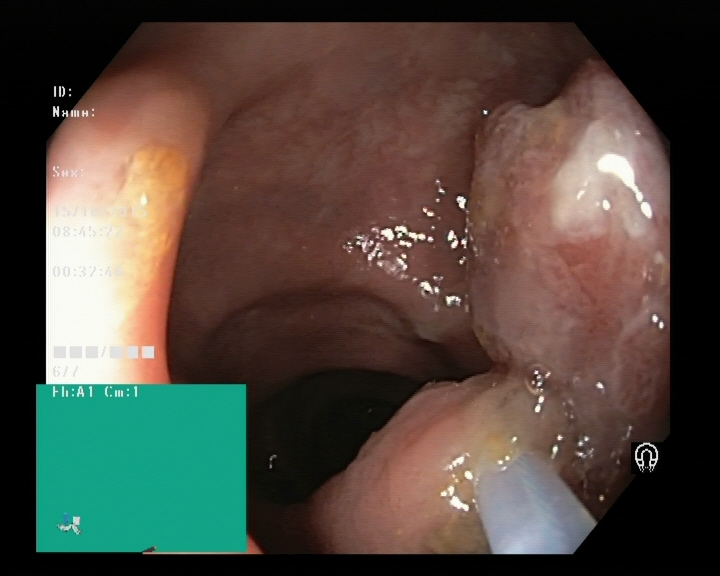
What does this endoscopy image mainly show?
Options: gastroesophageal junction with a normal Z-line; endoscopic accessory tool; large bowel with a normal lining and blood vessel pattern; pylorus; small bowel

endoscopic accessory tool